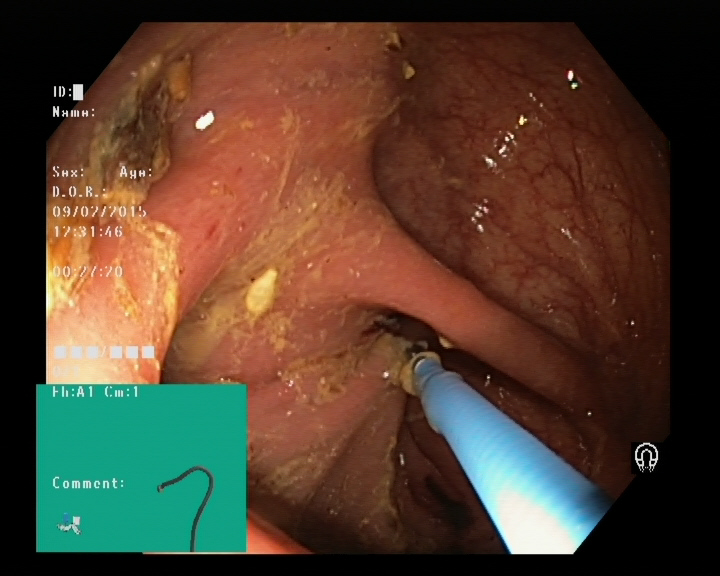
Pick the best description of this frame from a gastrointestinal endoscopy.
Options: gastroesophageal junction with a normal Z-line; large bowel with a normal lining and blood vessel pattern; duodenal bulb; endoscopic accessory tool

endoscopic accessory tool